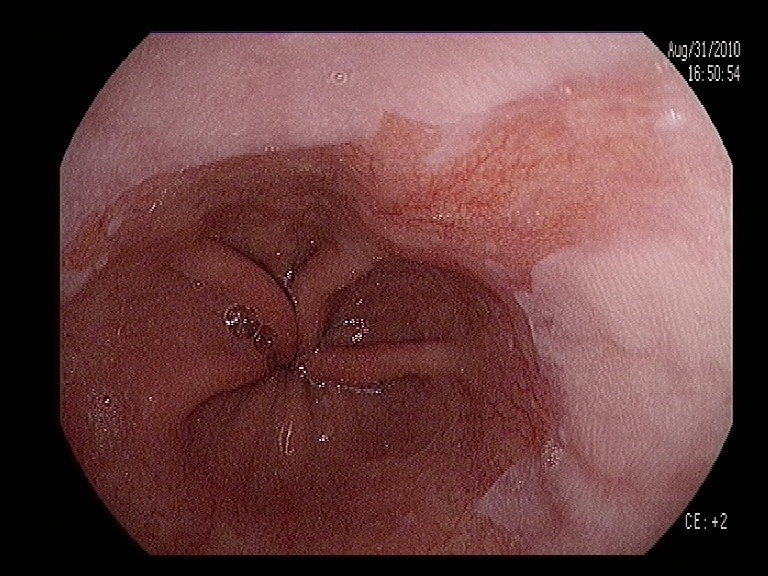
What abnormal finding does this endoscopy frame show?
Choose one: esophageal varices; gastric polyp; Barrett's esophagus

Barrett's esophagus